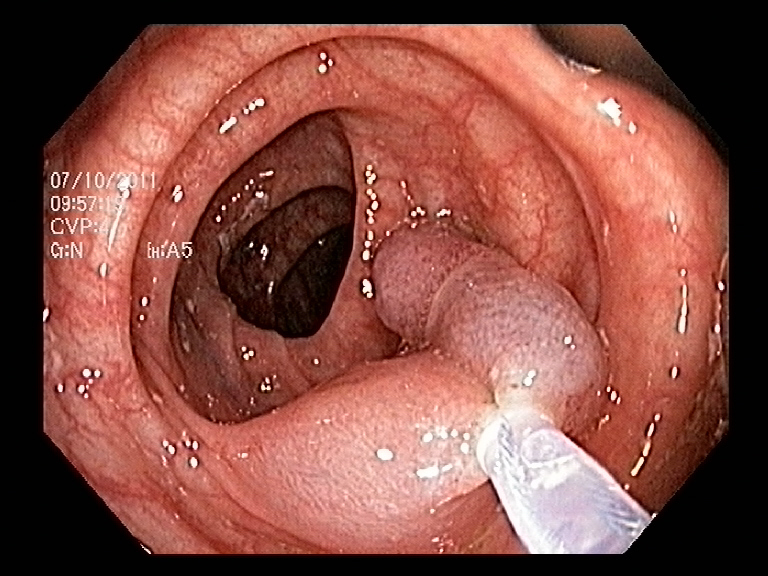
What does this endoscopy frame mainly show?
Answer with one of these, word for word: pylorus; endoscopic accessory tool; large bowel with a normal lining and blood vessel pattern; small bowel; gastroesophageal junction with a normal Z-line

endoscopic accessory tool